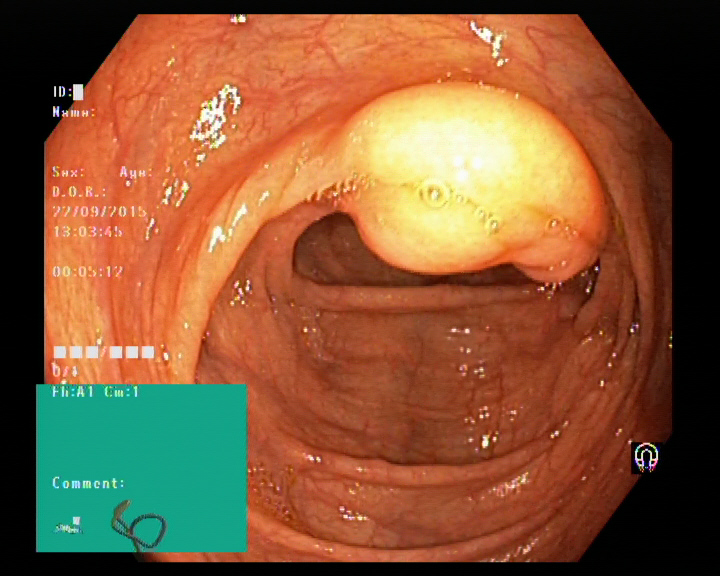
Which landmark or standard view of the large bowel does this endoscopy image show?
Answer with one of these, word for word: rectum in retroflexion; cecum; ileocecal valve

ileocecal valve